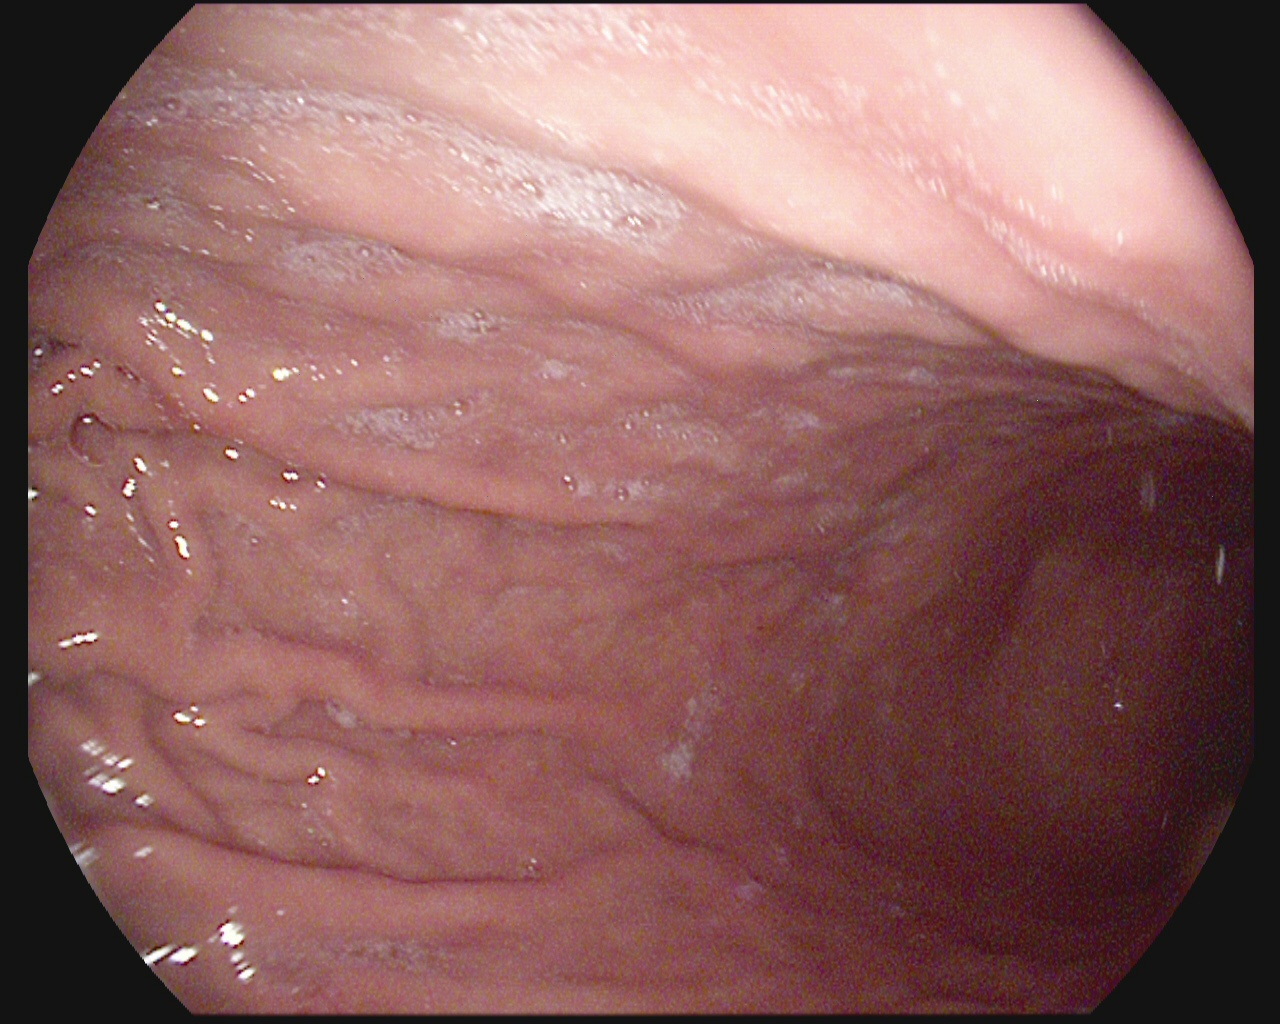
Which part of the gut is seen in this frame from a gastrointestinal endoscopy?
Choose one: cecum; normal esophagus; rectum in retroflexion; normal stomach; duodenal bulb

normal stomach